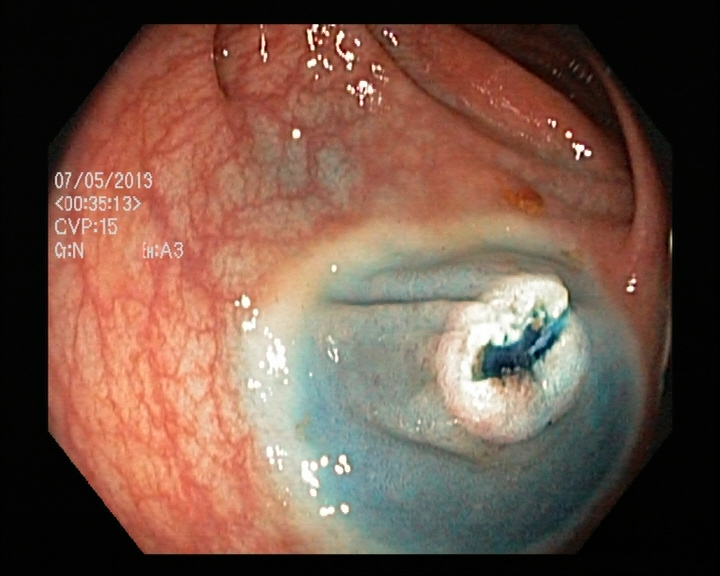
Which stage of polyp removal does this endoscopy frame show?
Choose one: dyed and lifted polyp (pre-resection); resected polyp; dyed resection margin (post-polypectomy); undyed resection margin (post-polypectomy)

dyed resection margin (post-polypectomy)